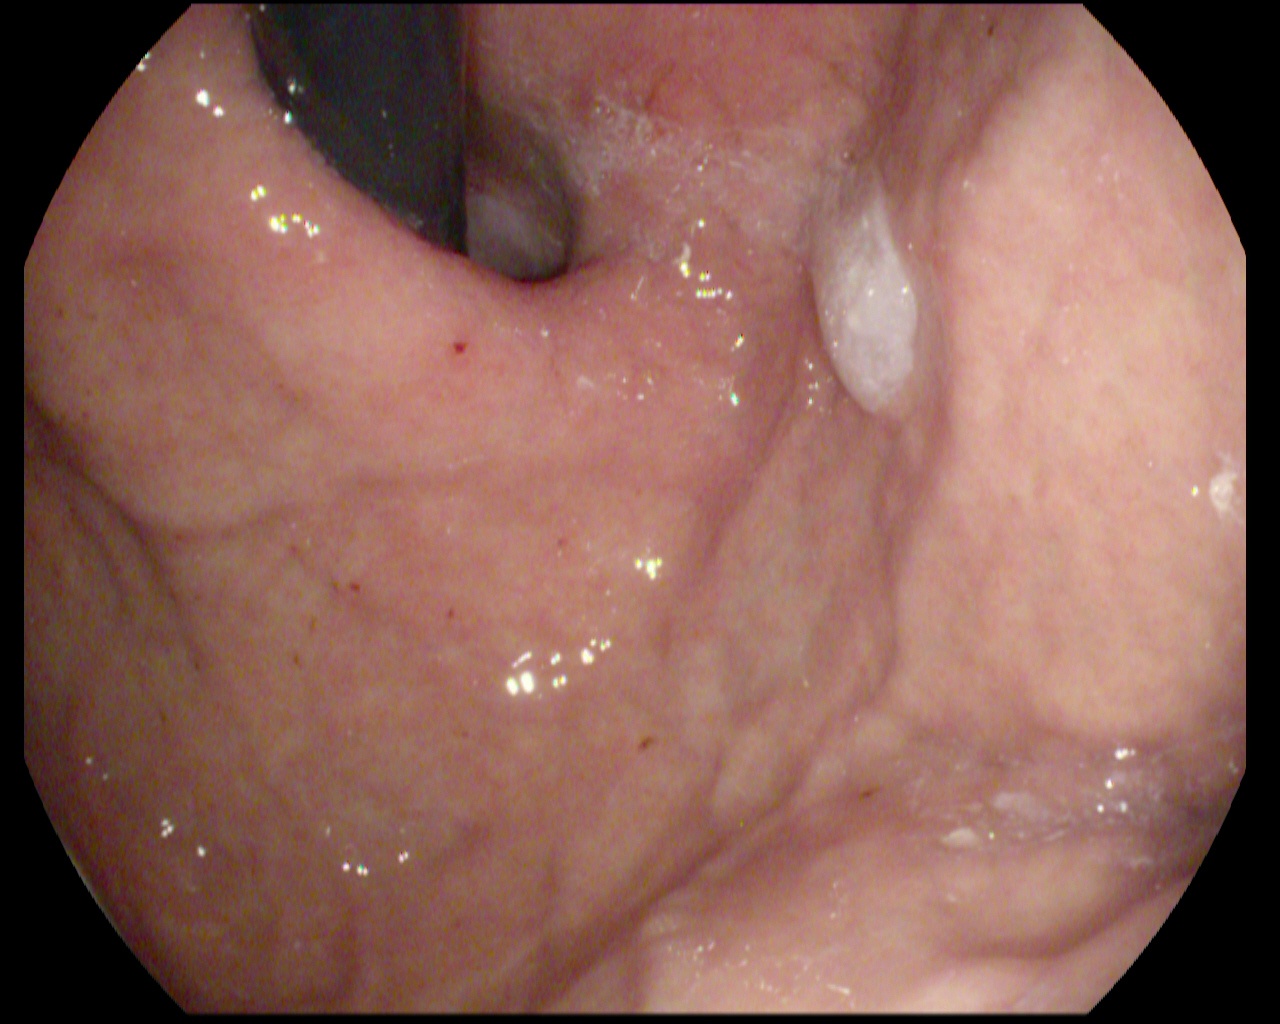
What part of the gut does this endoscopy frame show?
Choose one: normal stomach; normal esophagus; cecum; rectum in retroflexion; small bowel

normal stomach